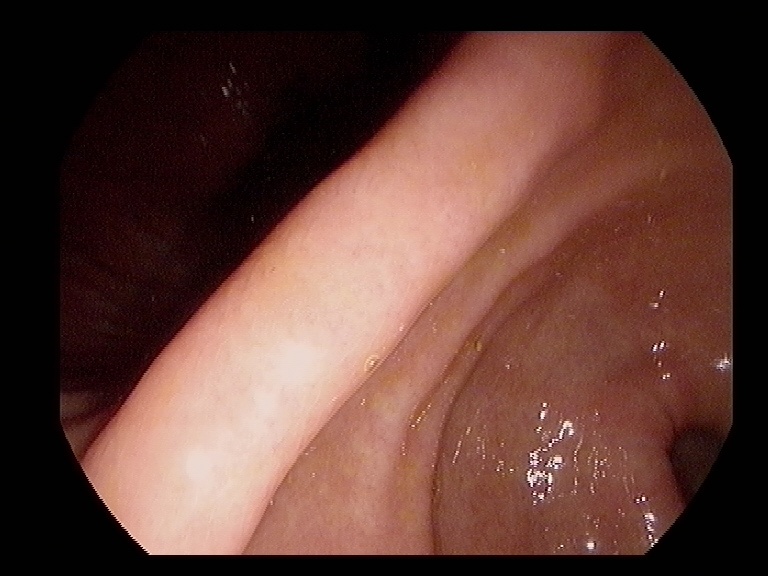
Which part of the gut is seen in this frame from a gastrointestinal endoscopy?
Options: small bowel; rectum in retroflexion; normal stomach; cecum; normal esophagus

normal stomach